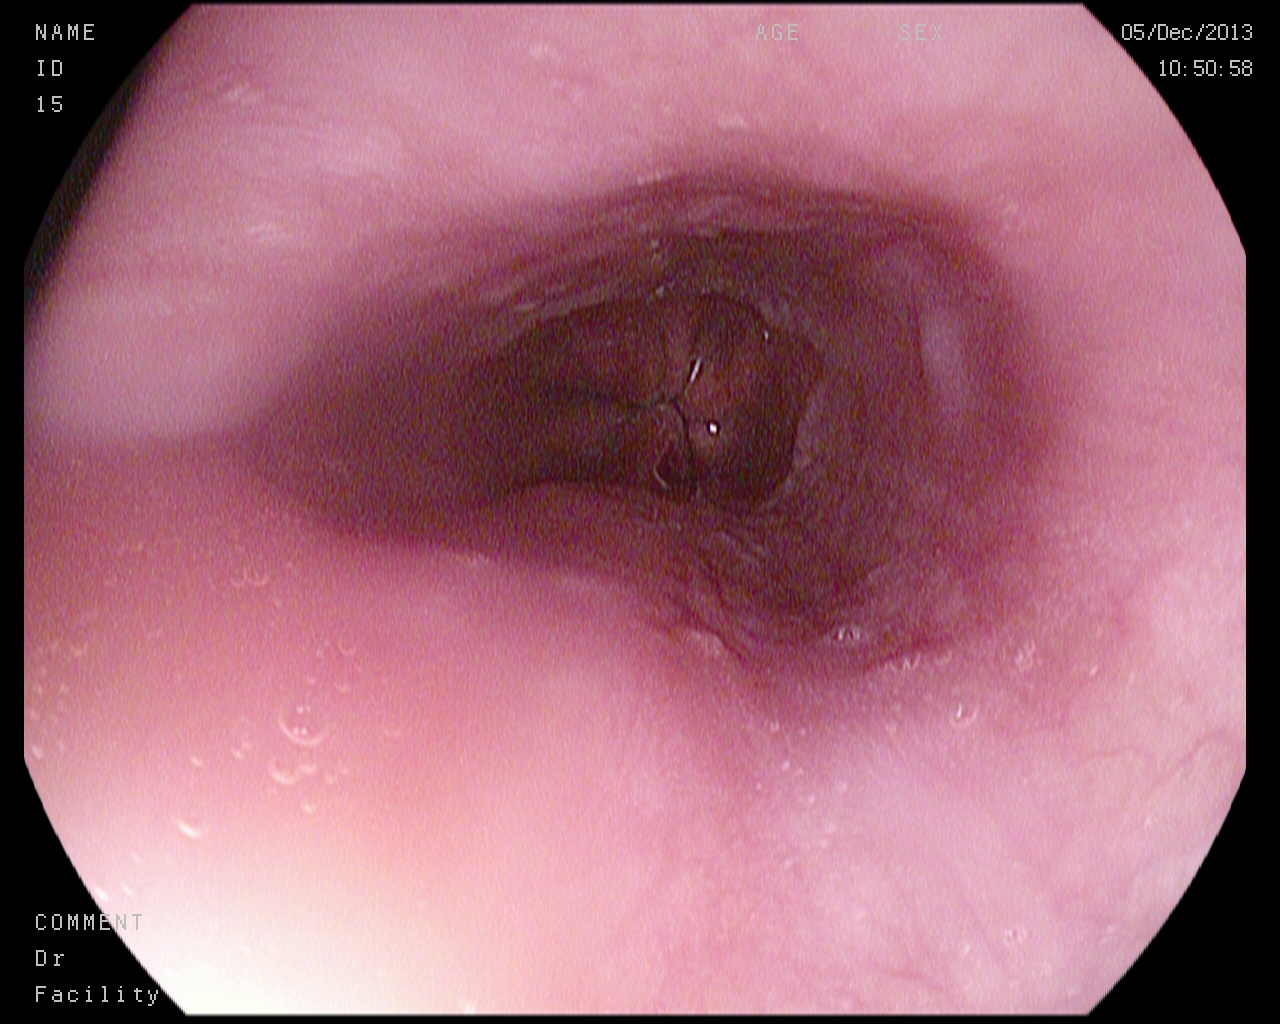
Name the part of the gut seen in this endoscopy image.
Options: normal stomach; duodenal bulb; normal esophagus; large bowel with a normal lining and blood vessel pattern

normal esophagus